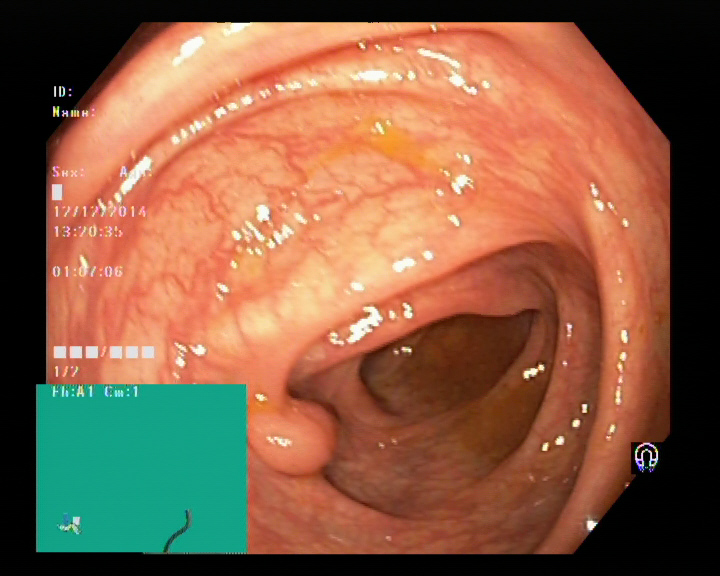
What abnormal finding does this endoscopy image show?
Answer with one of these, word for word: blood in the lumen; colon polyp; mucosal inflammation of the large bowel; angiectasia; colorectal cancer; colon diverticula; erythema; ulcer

colon polyp